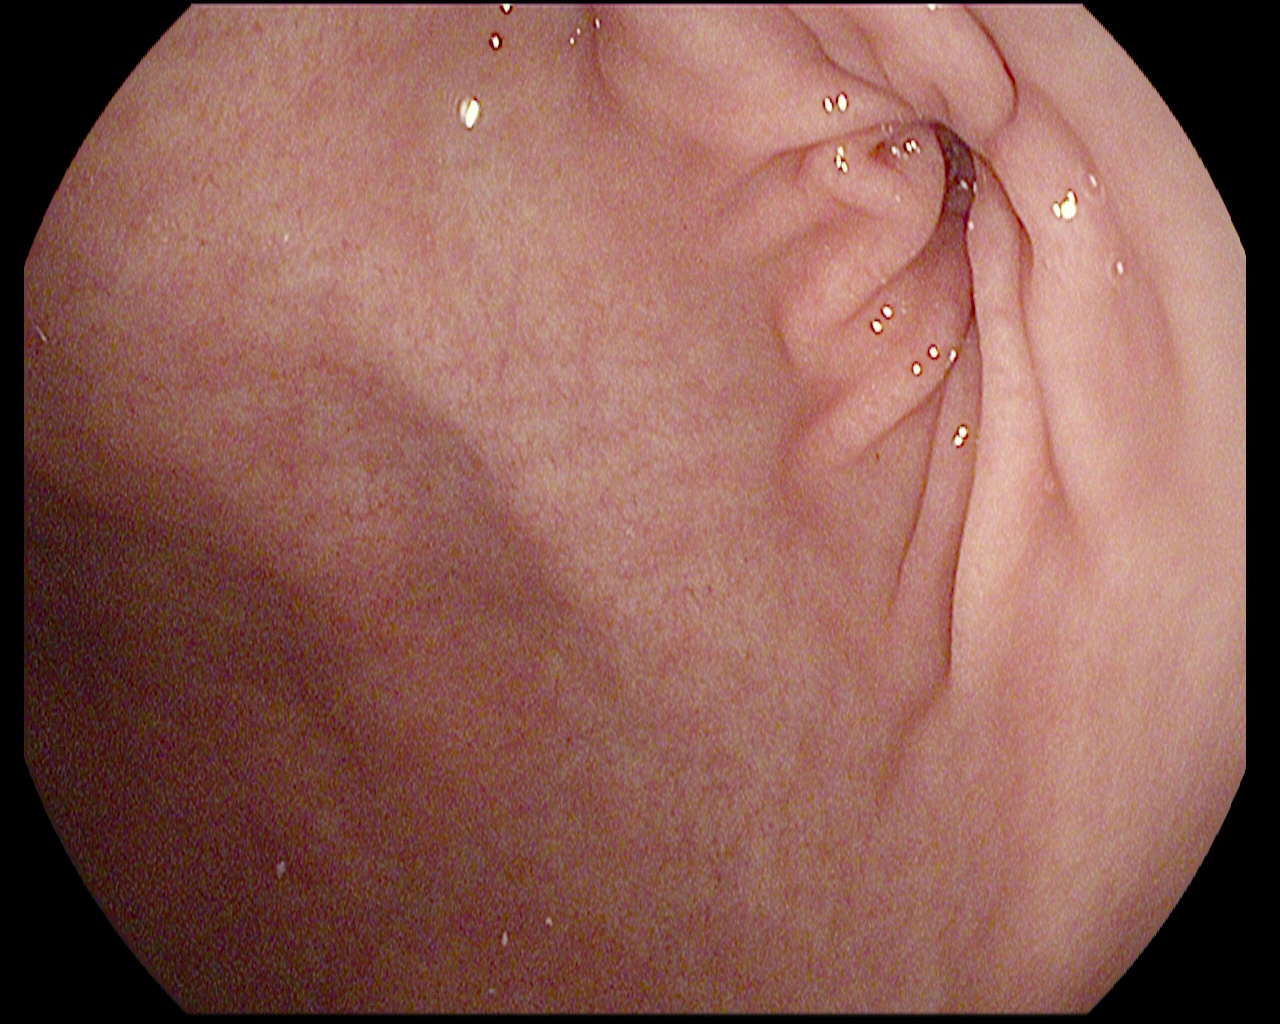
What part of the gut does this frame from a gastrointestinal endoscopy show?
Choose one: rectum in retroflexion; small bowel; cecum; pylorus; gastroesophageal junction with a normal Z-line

pylorus